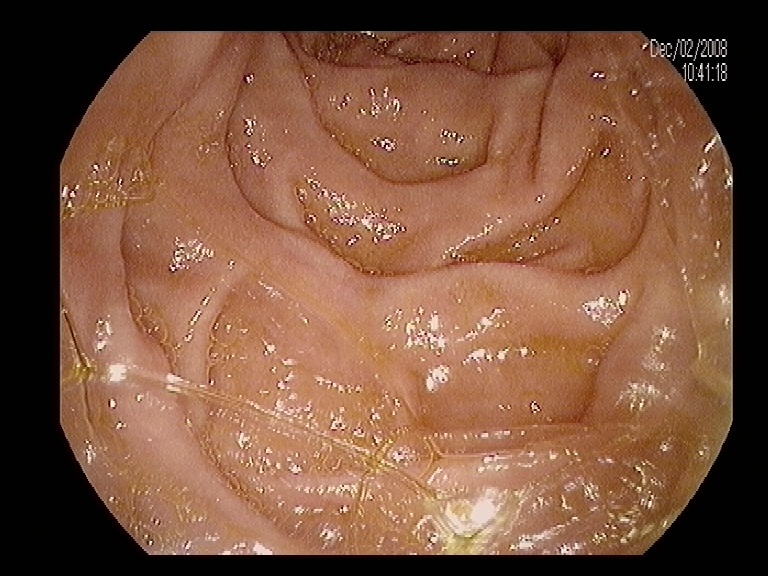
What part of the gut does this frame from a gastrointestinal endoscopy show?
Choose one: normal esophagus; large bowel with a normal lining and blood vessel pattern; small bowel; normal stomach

small bowel